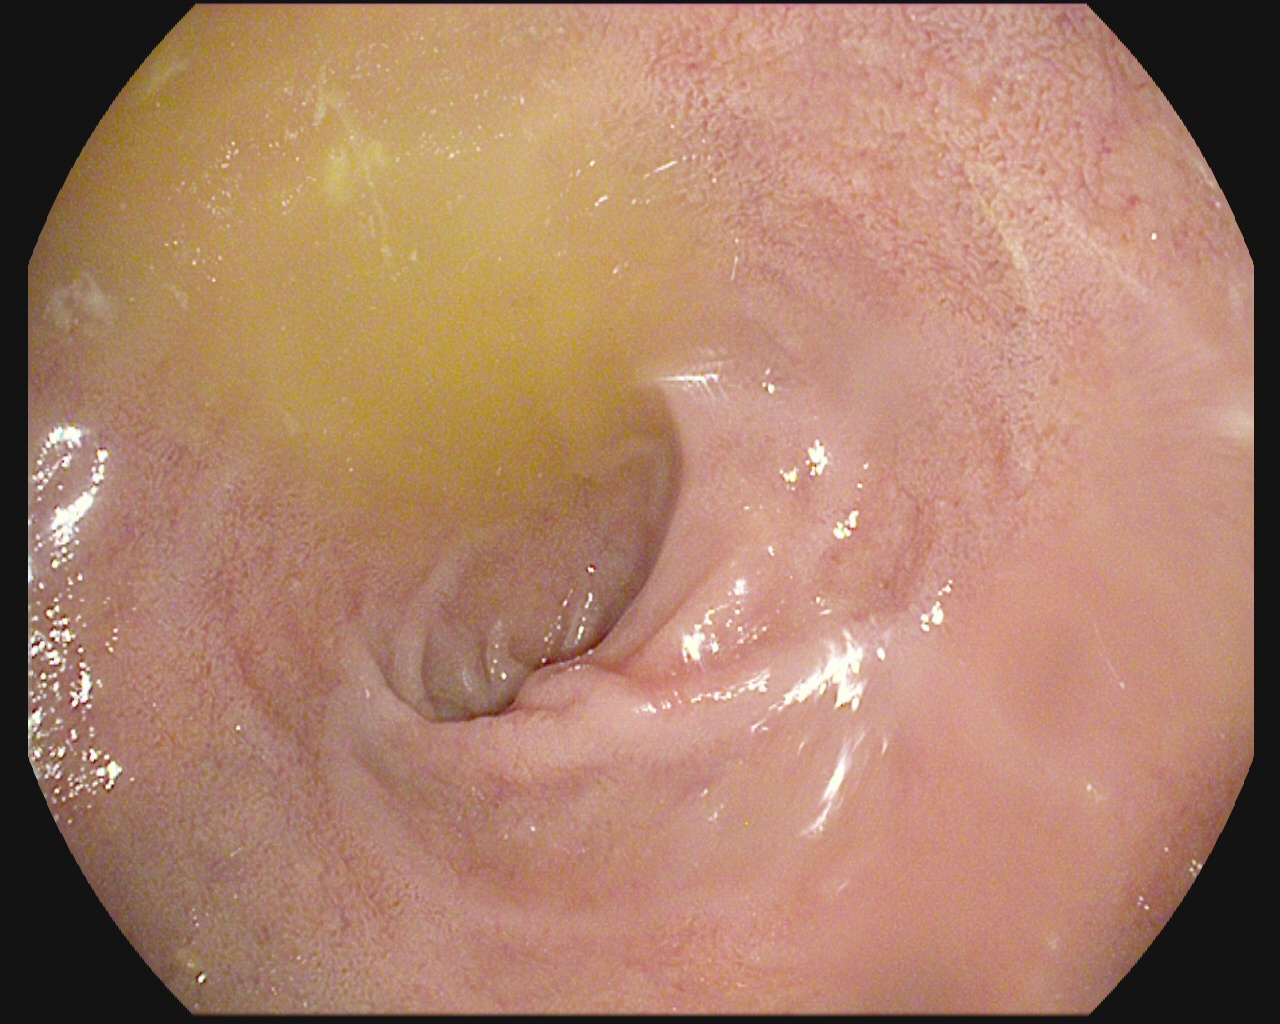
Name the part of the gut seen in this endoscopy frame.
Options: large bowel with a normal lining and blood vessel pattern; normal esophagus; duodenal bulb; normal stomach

duodenal bulb